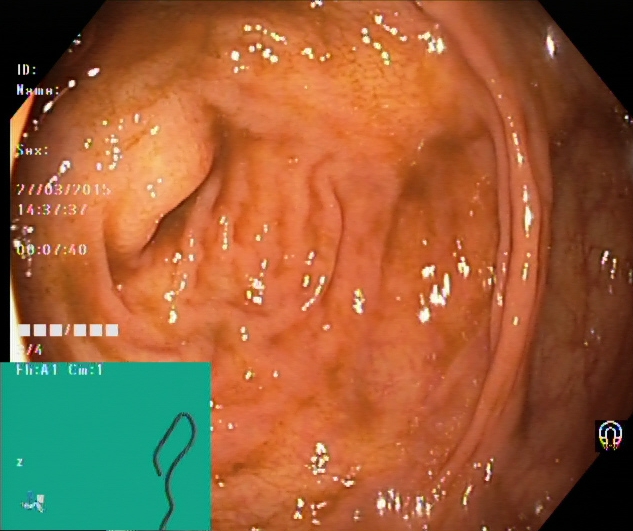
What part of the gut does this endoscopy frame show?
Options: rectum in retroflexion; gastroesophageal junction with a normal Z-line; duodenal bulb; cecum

cecum